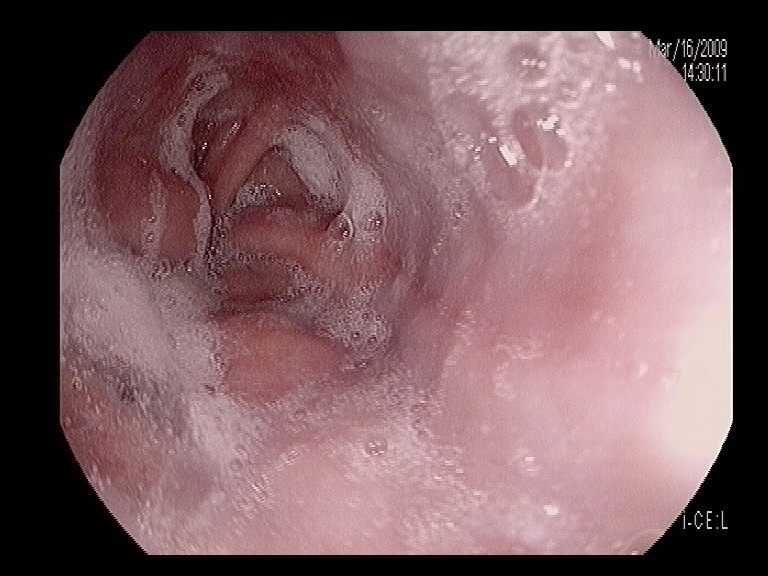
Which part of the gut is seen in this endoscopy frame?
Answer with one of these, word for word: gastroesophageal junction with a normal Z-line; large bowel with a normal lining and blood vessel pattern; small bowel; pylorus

gastroesophageal junction with a normal Z-line